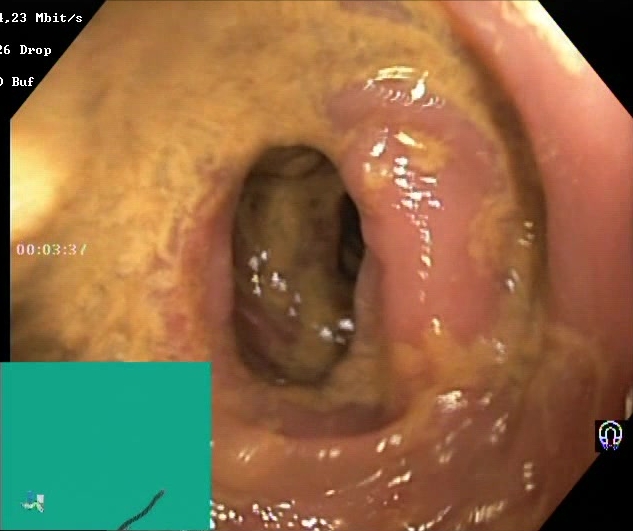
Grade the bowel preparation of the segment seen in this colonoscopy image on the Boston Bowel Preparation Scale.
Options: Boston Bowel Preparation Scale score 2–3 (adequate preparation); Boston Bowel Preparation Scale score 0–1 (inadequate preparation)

Boston Bowel Preparation Scale score 0–1 (inadequate preparation)